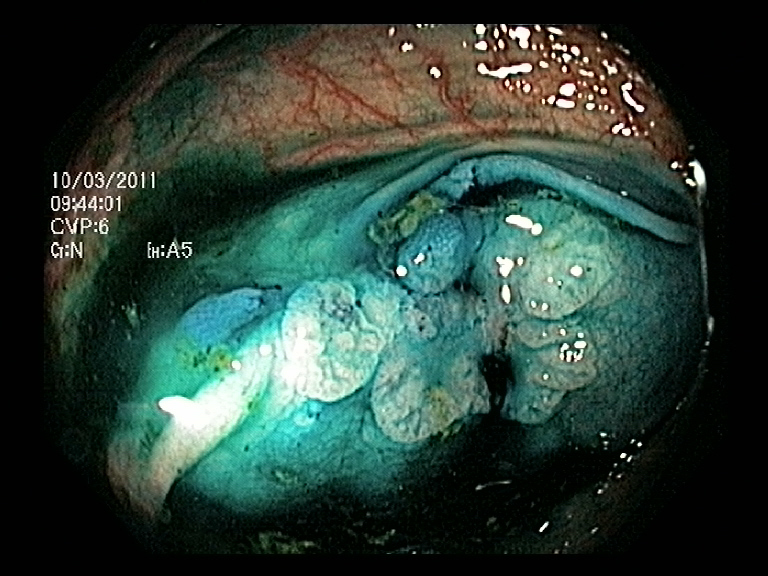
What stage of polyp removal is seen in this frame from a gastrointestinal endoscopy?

dyed and lifted polyp (pre-resection)